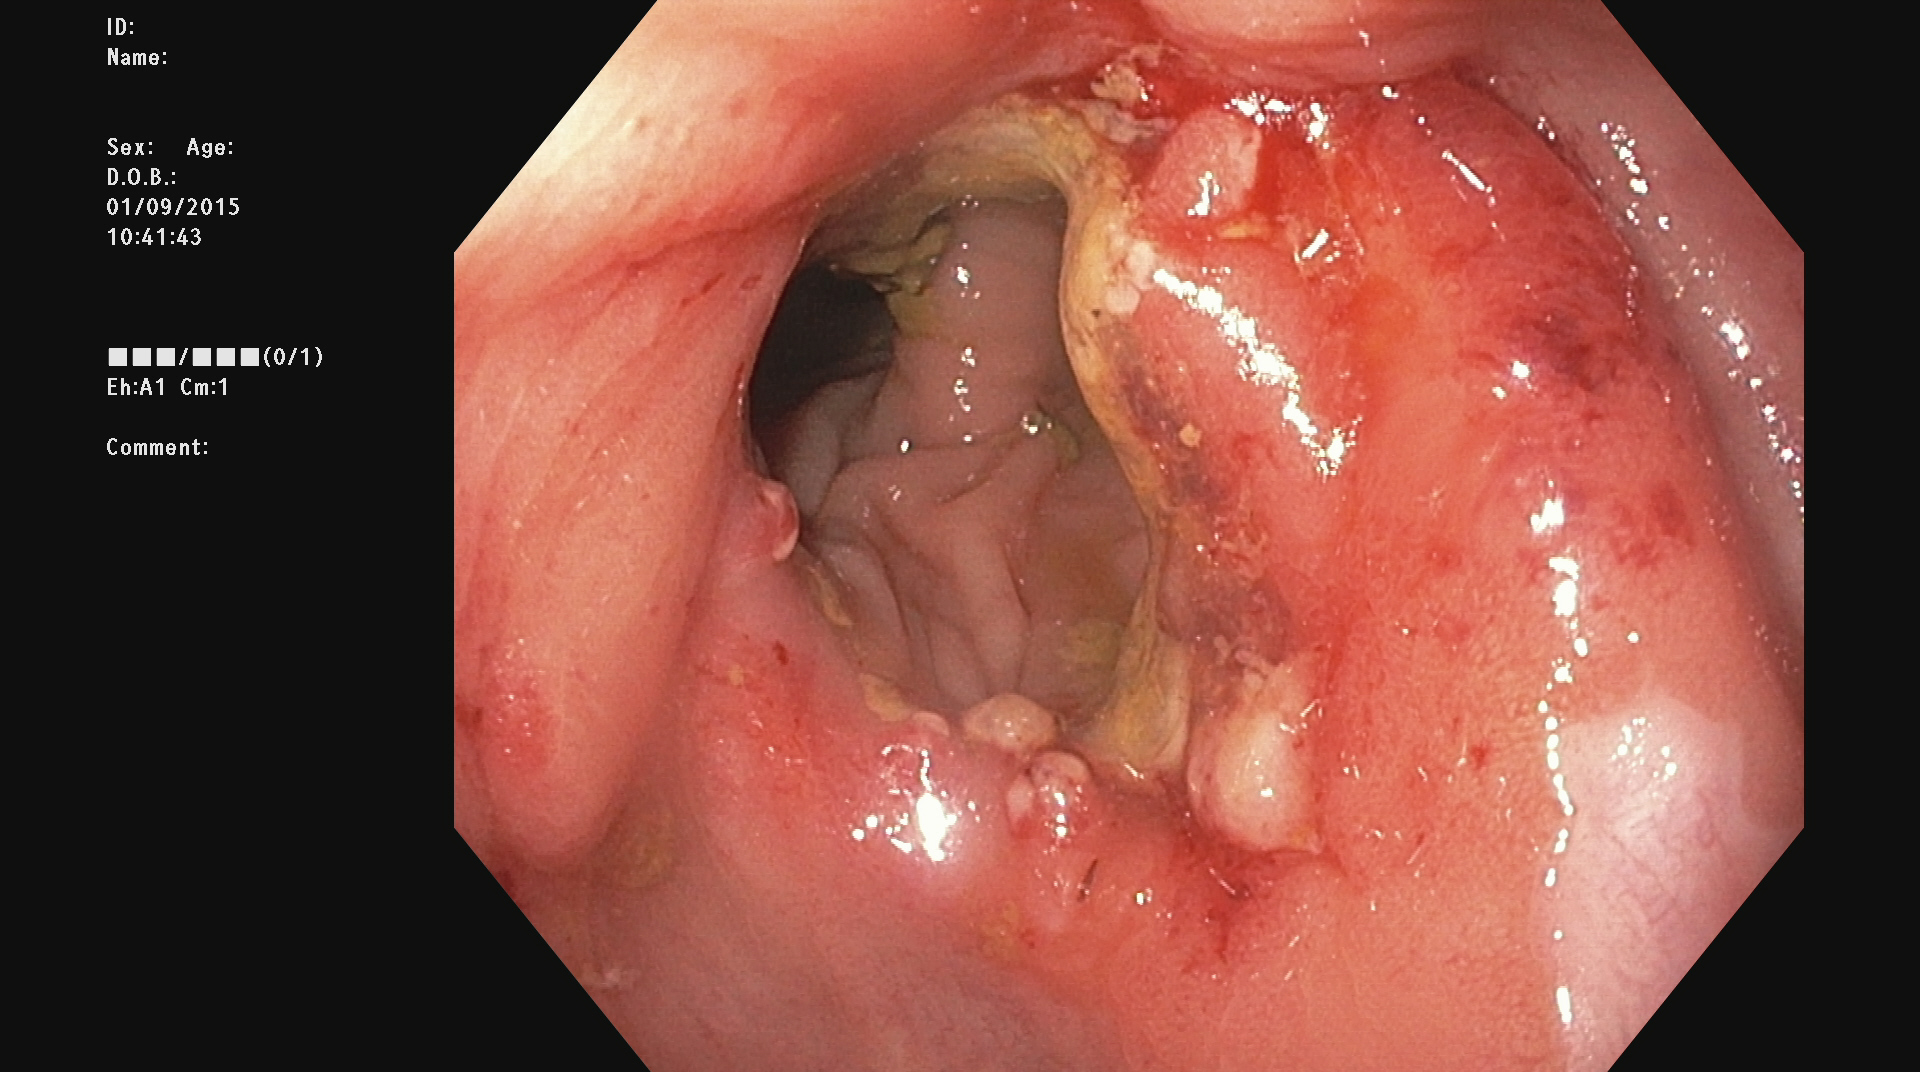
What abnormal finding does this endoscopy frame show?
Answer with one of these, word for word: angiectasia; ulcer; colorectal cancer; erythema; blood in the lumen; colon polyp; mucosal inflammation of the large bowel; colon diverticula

colorectal cancer